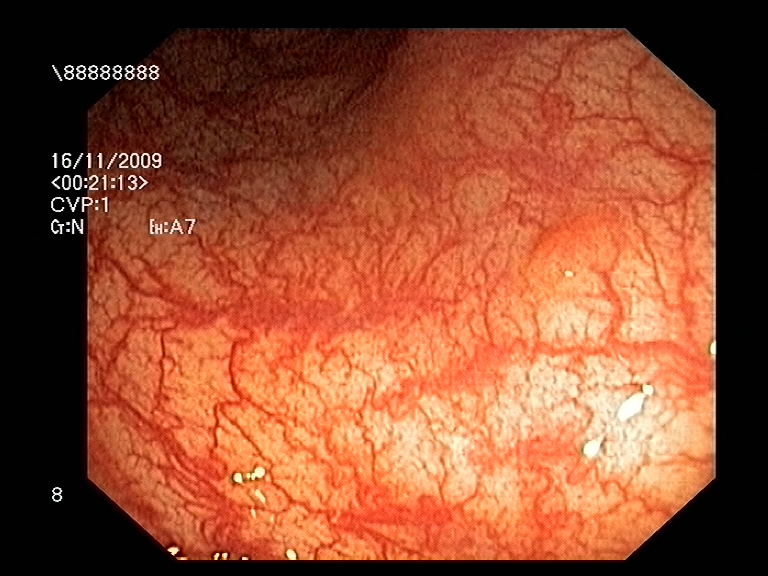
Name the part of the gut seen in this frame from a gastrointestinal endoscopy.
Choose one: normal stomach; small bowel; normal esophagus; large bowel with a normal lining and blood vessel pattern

large bowel with a normal lining and blood vessel pattern